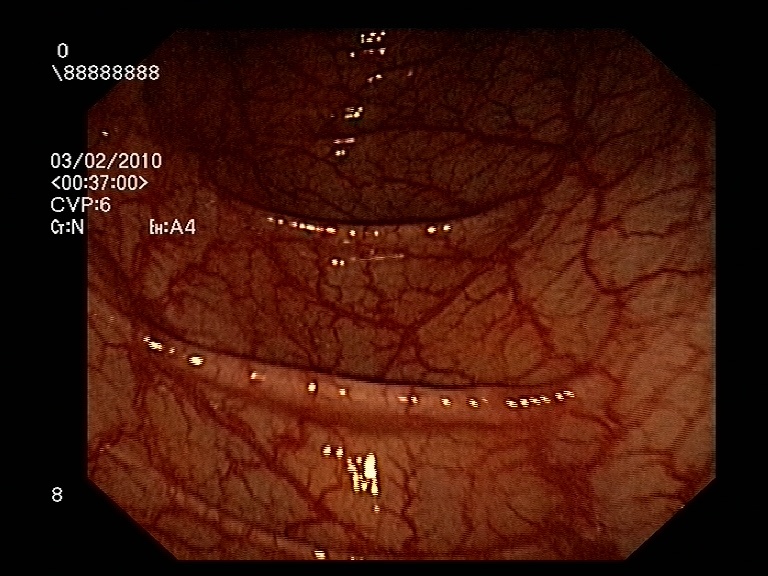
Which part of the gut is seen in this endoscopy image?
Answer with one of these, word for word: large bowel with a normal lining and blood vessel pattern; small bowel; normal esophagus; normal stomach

large bowel with a normal lining and blood vessel pattern